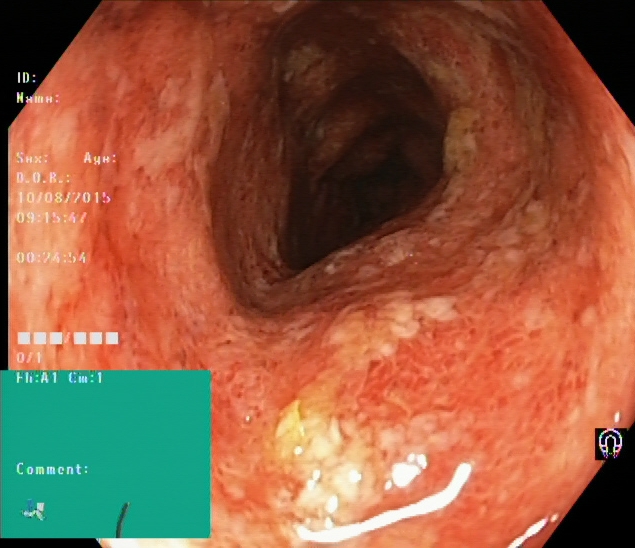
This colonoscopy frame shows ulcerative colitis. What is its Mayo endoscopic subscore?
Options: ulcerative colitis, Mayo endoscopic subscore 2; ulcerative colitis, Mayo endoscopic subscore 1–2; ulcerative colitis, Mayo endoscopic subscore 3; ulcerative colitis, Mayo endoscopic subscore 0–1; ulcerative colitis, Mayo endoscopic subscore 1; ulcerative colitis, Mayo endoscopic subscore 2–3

ulcerative colitis, Mayo endoscopic subscore 2